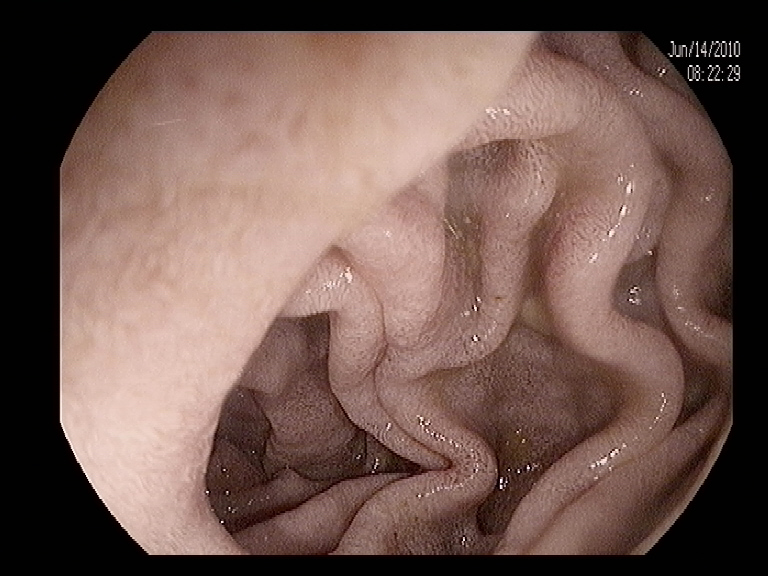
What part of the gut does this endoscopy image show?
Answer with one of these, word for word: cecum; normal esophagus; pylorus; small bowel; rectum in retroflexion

small bowel